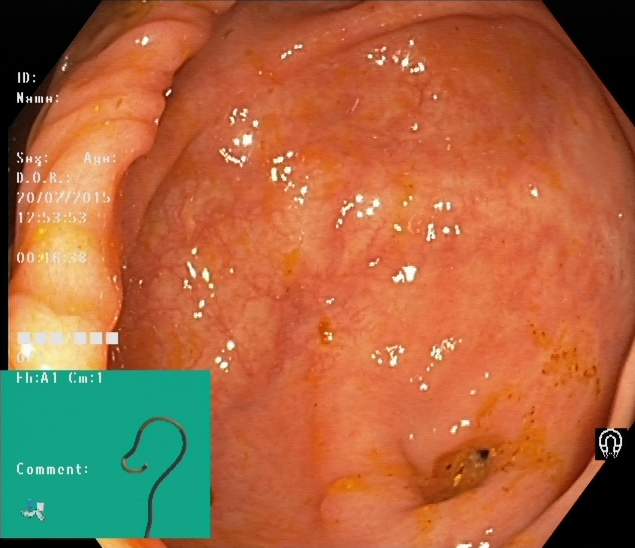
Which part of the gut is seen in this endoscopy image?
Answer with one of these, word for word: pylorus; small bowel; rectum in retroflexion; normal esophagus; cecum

cecum